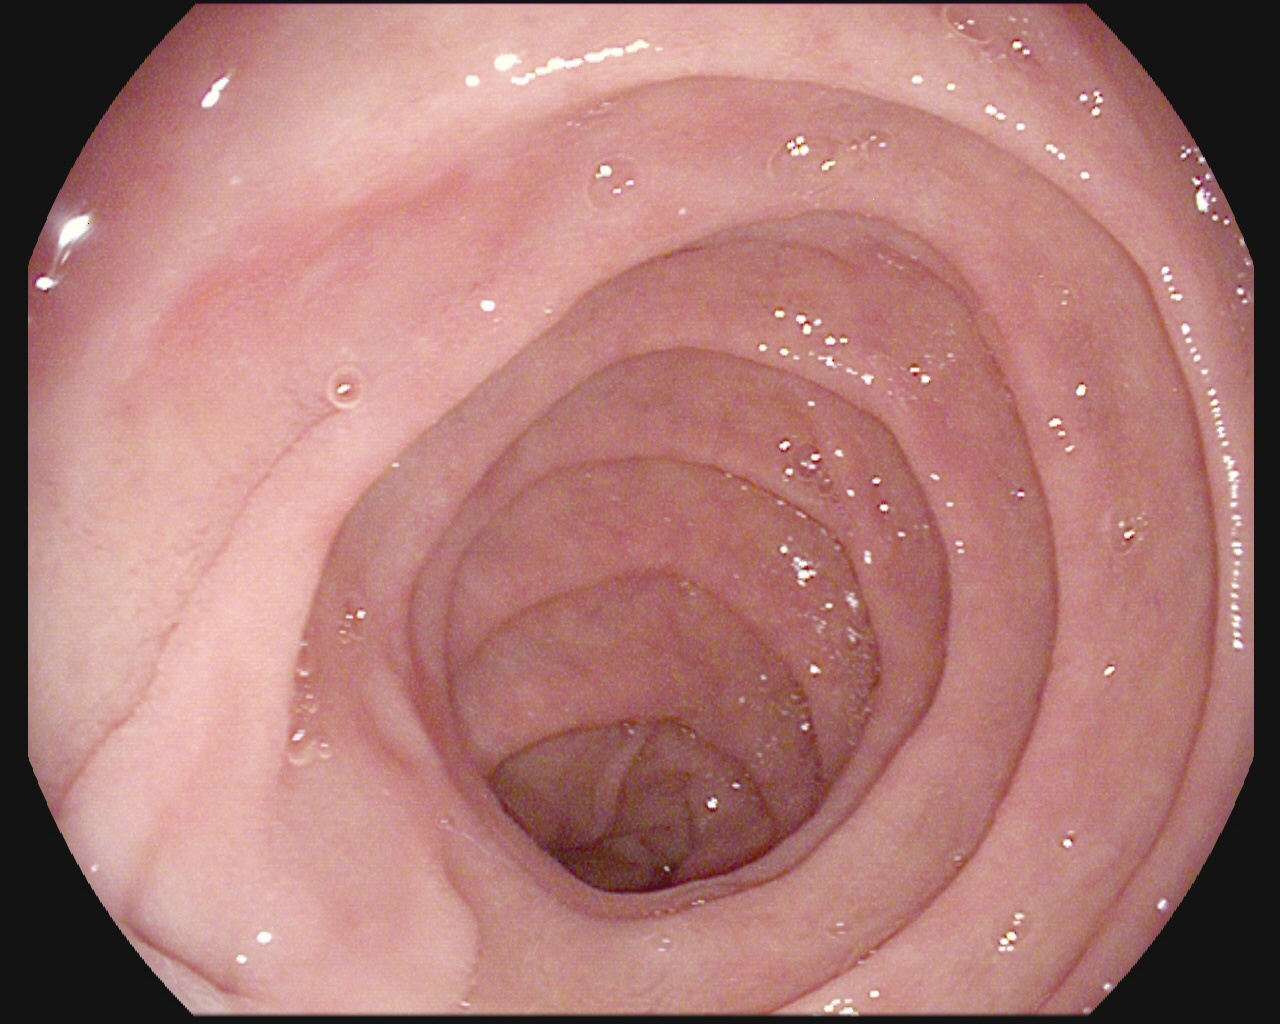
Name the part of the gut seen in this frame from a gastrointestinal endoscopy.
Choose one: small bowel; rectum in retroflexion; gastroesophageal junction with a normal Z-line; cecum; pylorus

small bowel